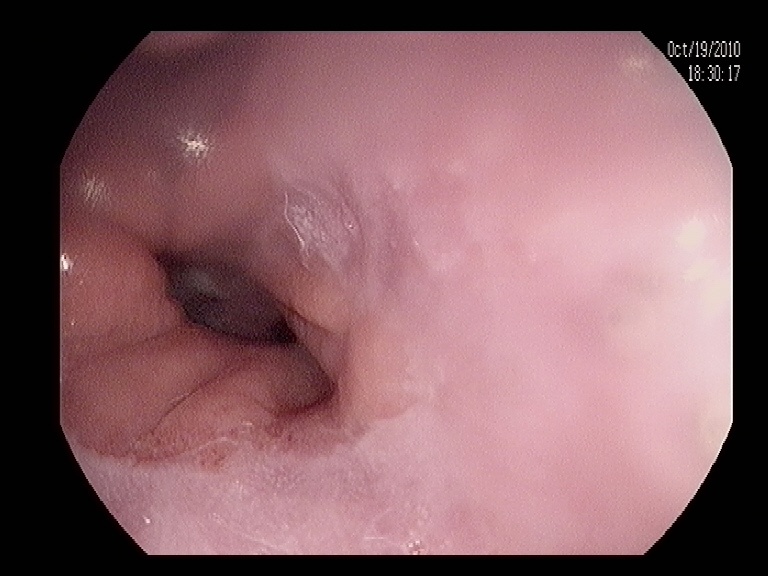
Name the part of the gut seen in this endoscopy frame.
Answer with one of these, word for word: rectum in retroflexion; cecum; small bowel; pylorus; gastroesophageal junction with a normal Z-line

gastroesophageal junction with a normal Z-line